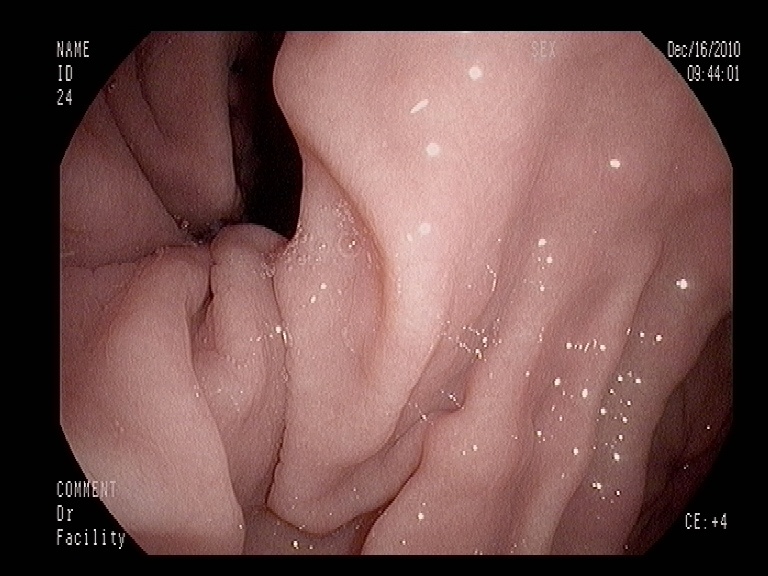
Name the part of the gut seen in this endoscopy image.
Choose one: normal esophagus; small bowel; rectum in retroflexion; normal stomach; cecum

normal stomach